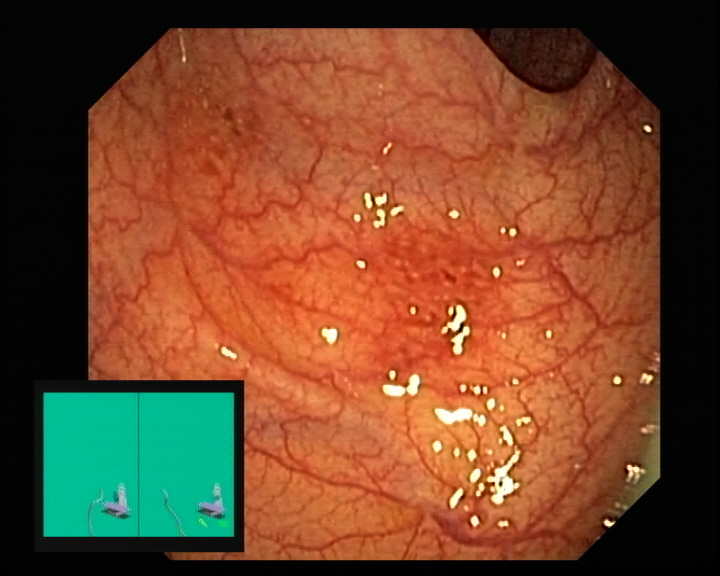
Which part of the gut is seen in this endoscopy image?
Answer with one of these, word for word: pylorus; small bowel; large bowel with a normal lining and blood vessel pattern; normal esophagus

large bowel with a normal lining and blood vessel pattern